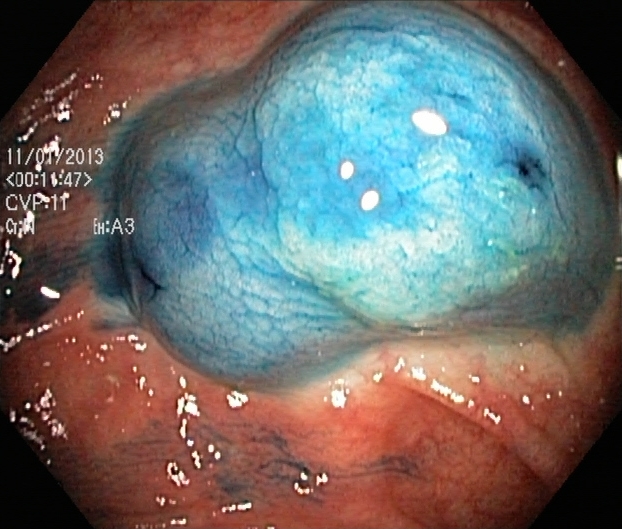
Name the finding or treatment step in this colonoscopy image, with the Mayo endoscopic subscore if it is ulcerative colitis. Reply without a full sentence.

dyed and lifted polyp (pre-resection)